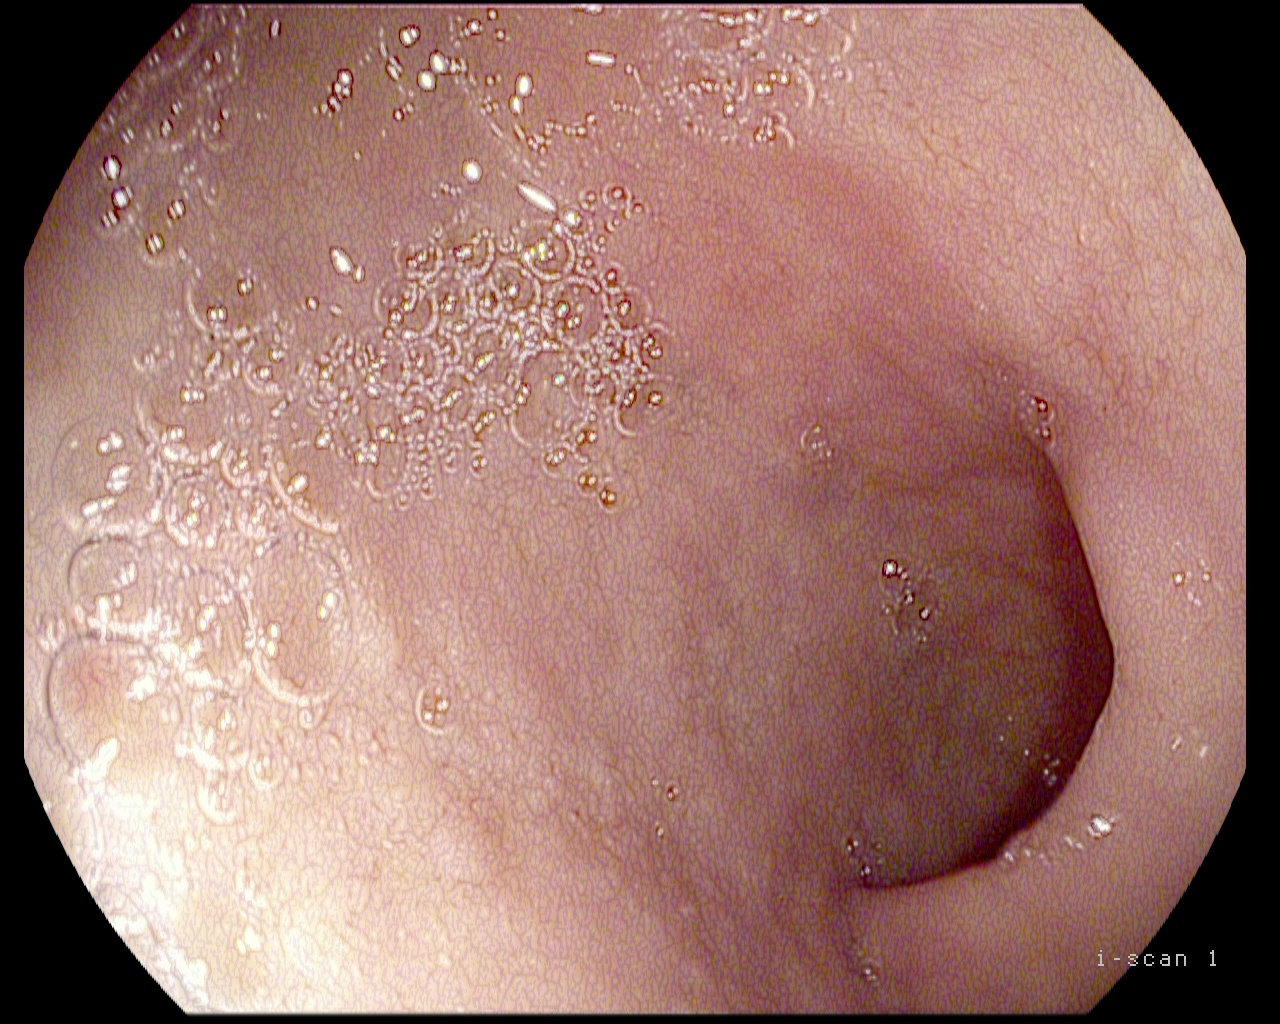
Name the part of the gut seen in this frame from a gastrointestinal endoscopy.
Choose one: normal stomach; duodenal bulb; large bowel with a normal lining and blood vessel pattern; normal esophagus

duodenal bulb